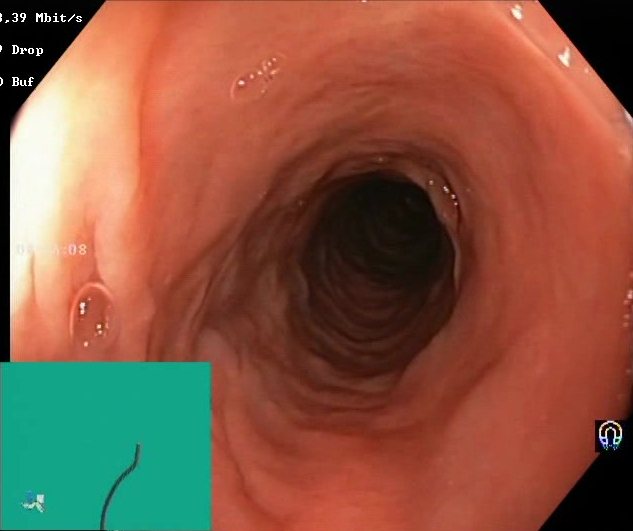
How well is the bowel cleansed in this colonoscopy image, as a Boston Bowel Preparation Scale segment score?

Boston Bowel Preparation Scale score 2–3 (adequate preparation)